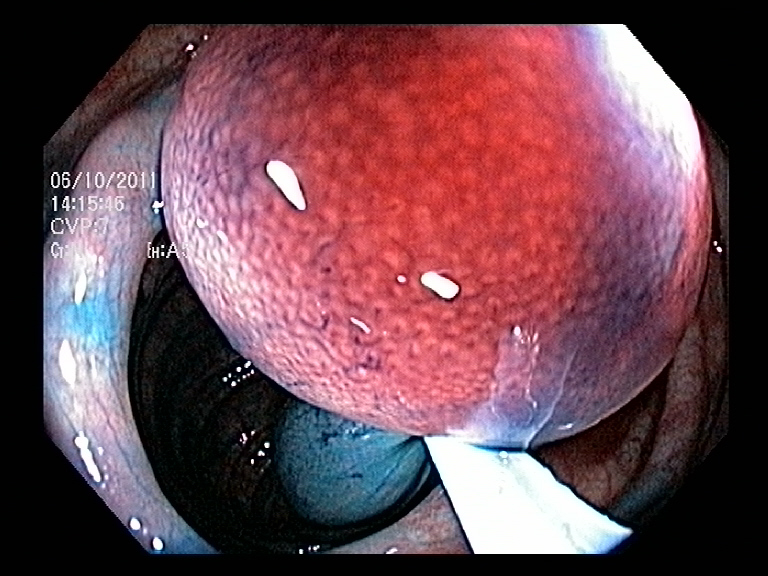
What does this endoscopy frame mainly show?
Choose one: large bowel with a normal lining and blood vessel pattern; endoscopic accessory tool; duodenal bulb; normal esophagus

endoscopic accessory tool